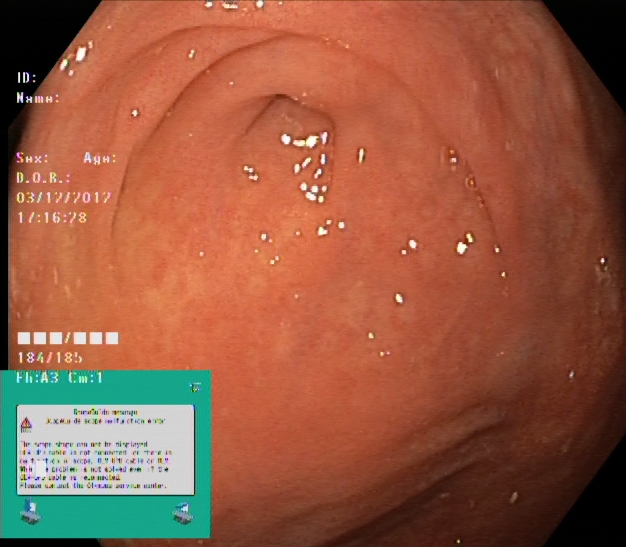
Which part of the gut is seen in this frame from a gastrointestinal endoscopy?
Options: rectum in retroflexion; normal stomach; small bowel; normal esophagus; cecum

cecum